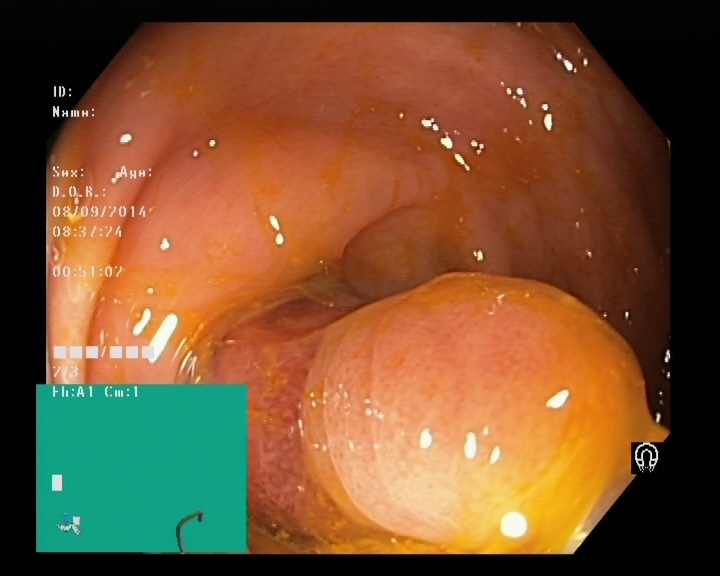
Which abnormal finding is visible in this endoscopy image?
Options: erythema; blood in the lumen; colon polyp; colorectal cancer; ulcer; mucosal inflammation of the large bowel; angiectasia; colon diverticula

colon polyp